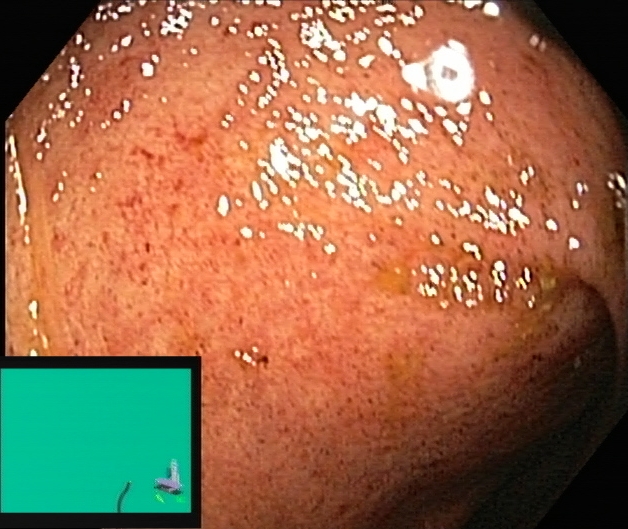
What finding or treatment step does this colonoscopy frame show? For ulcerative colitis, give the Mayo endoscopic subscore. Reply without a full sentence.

ulcerative colitis, Mayo endoscopic subscore 2